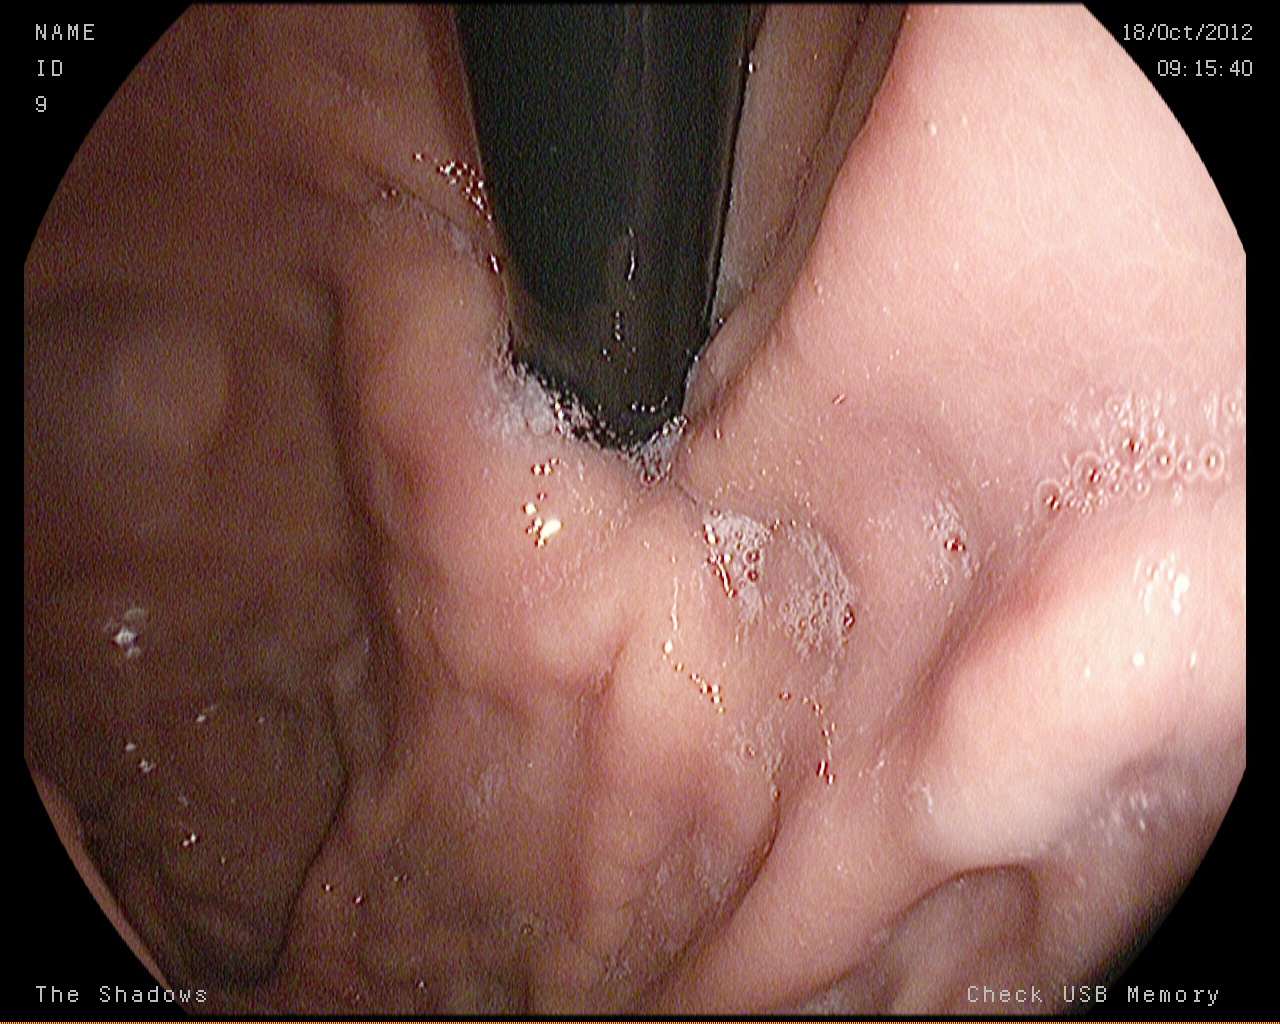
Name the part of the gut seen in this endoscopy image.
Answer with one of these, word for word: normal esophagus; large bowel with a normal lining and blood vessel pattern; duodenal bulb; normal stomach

normal stomach